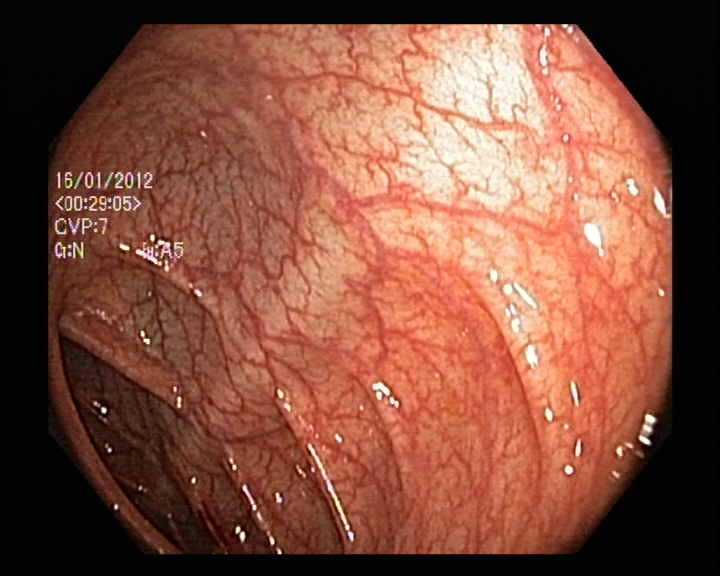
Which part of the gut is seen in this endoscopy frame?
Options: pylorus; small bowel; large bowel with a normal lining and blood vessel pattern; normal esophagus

large bowel with a normal lining and blood vessel pattern